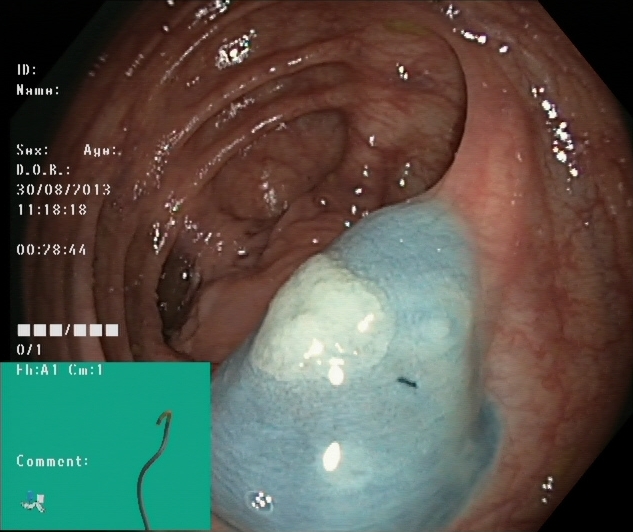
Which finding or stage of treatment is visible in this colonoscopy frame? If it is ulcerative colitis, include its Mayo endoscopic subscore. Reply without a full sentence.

dyed and lifted polyp (pre-resection)